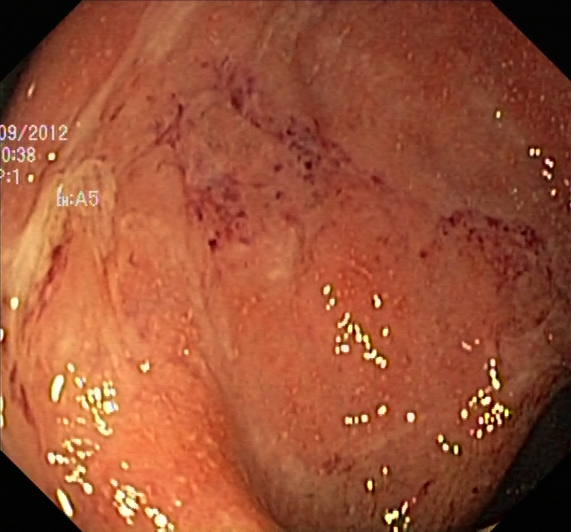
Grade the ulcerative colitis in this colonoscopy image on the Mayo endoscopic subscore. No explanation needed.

ulcerative colitis, Mayo endoscopic subscore 2